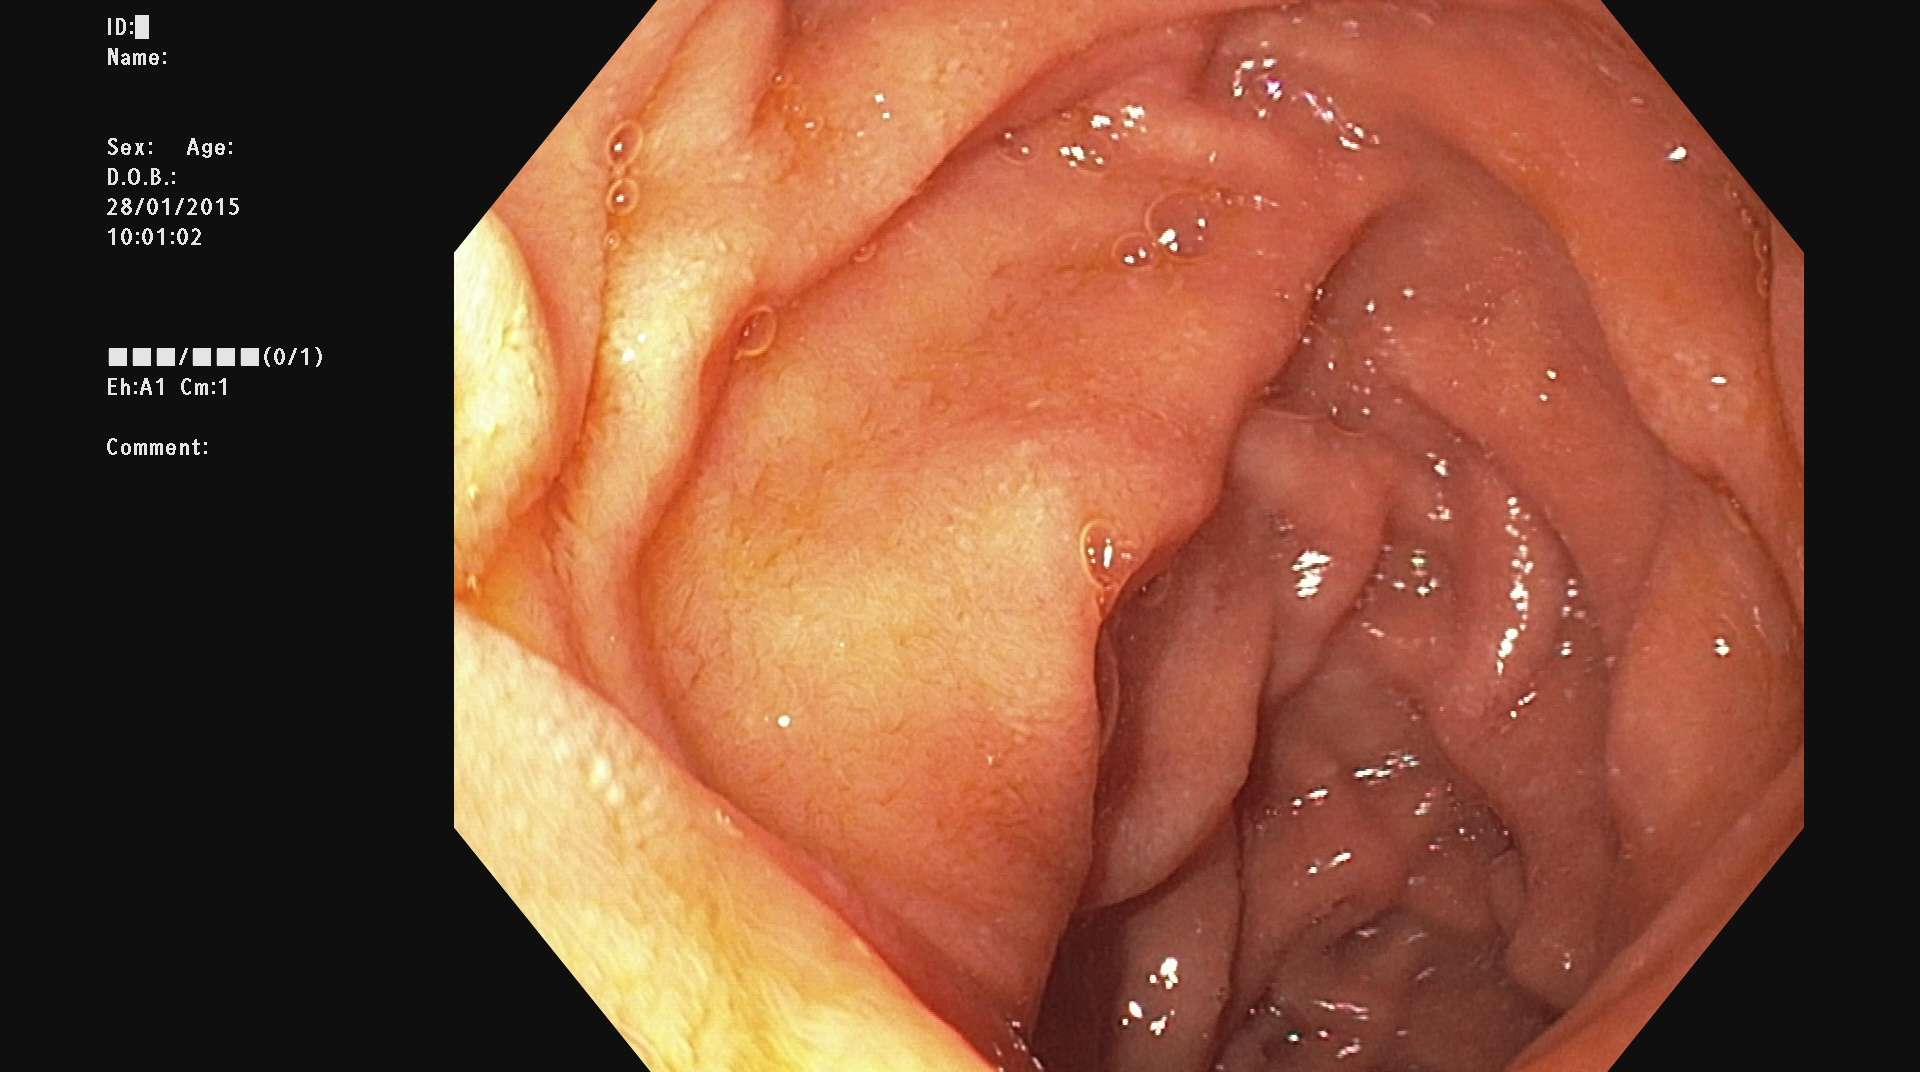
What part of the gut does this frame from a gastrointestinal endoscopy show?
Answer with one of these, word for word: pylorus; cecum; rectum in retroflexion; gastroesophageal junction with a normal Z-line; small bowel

small bowel